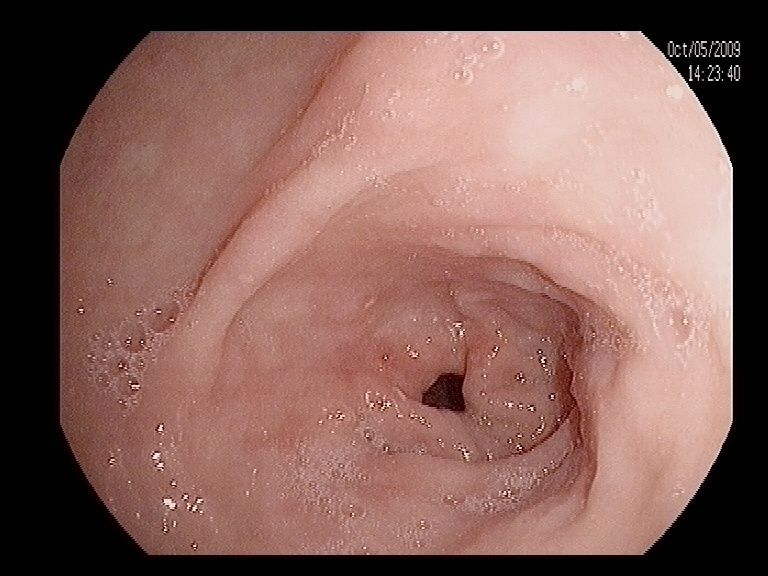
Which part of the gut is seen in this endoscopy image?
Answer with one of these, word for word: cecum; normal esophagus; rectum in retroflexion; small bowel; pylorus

pylorus